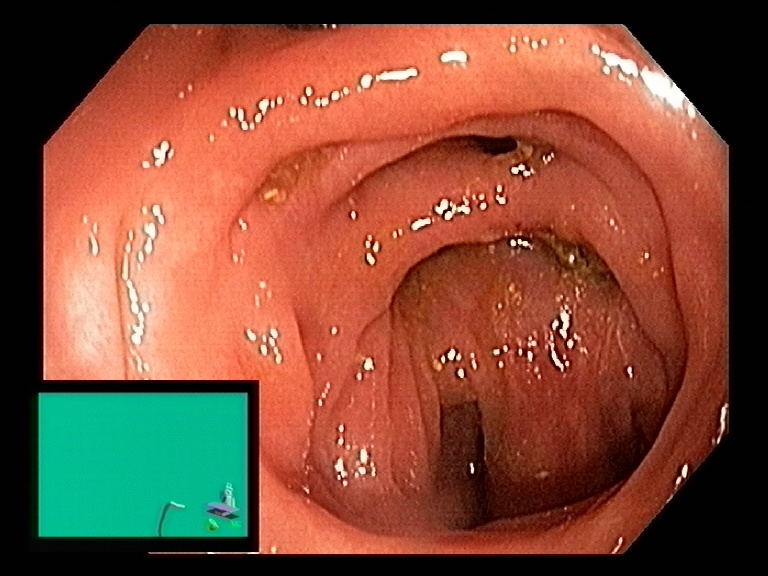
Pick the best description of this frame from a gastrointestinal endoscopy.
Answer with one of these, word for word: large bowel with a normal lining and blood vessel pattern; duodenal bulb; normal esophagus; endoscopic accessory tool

large bowel with a normal lining and blood vessel pattern